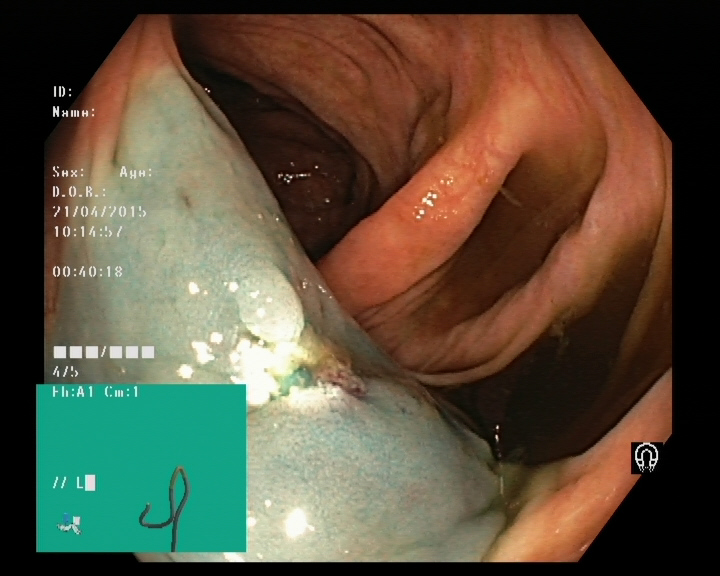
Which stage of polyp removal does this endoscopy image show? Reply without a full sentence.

dyed resection margin (post-polypectomy)